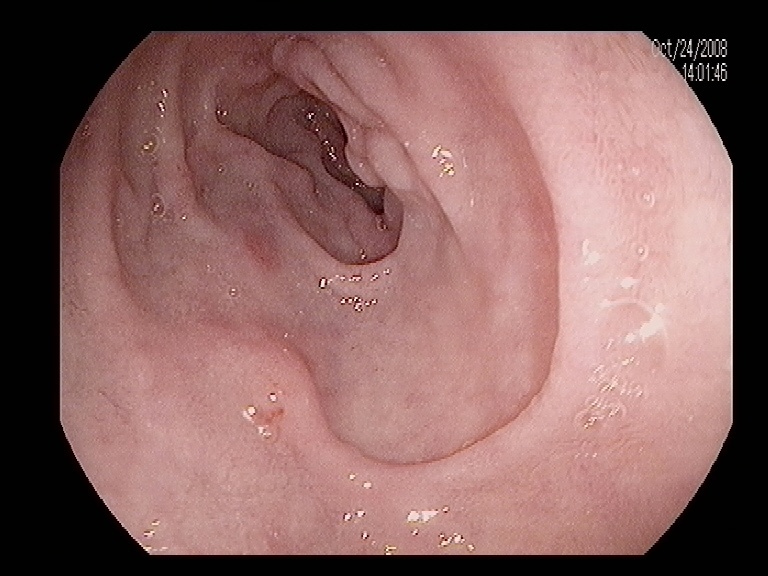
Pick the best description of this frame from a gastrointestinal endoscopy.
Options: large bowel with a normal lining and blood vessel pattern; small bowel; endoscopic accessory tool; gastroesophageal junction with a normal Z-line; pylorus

small bowel